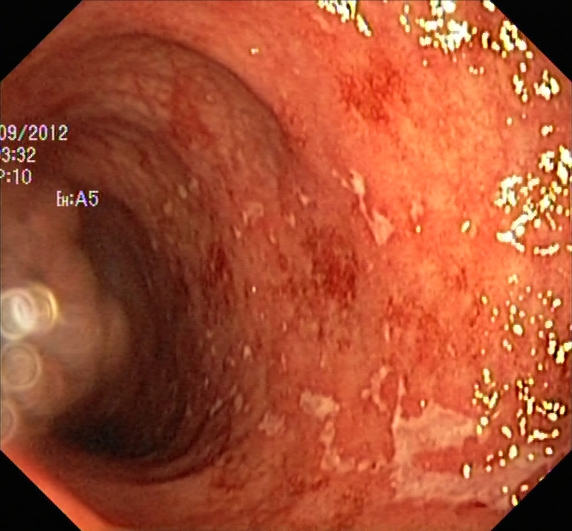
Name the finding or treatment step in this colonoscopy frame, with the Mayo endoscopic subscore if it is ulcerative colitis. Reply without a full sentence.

ulcerative colitis, Mayo endoscopic subscore 2